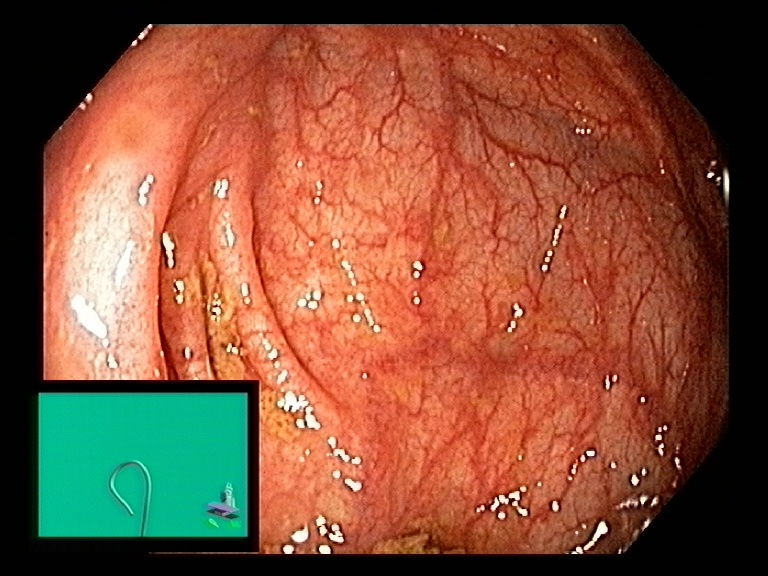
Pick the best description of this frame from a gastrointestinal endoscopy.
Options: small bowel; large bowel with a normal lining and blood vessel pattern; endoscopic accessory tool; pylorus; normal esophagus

large bowel with a normal lining and blood vessel pattern